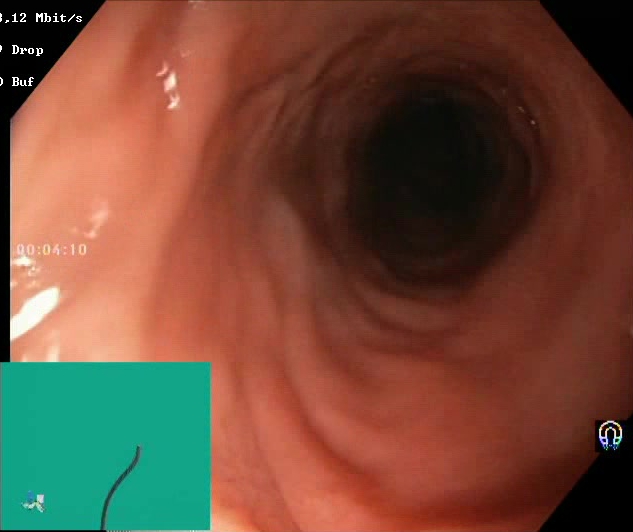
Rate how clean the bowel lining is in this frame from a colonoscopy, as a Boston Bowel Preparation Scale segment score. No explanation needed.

Boston Bowel Preparation Scale score 2–3 (adequate preparation)